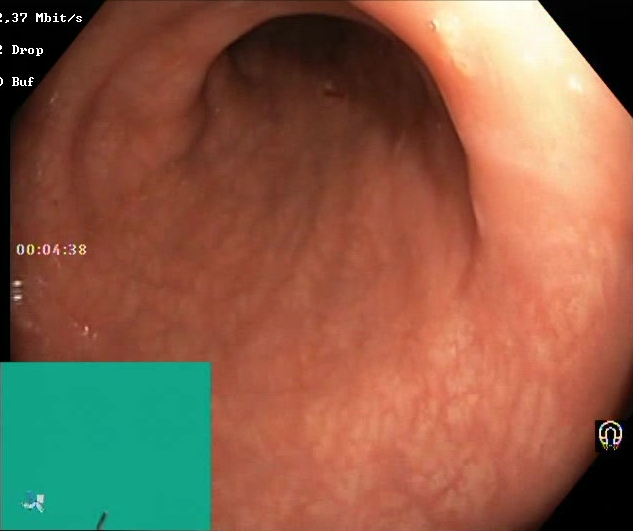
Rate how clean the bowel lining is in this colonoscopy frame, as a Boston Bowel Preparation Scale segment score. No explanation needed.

Boston Bowel Preparation Scale score 2–3 (adequate preparation)